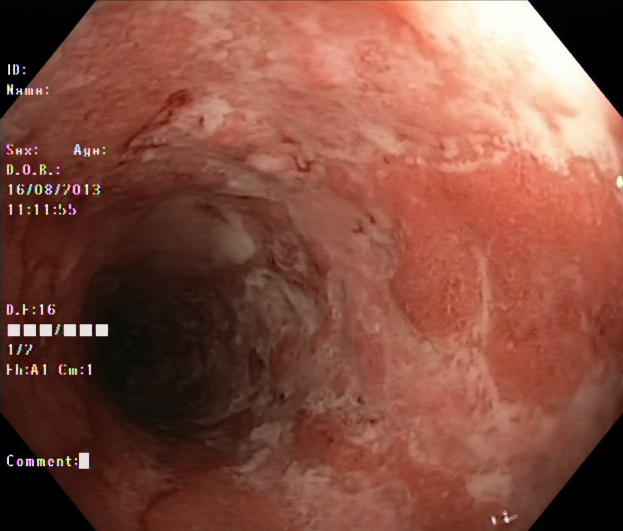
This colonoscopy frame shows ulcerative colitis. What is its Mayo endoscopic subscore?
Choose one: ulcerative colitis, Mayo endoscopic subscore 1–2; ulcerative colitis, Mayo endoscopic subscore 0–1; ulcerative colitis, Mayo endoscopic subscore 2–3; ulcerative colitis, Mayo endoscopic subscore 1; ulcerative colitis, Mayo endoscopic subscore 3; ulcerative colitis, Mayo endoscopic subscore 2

ulcerative colitis, Mayo endoscopic subscore 3